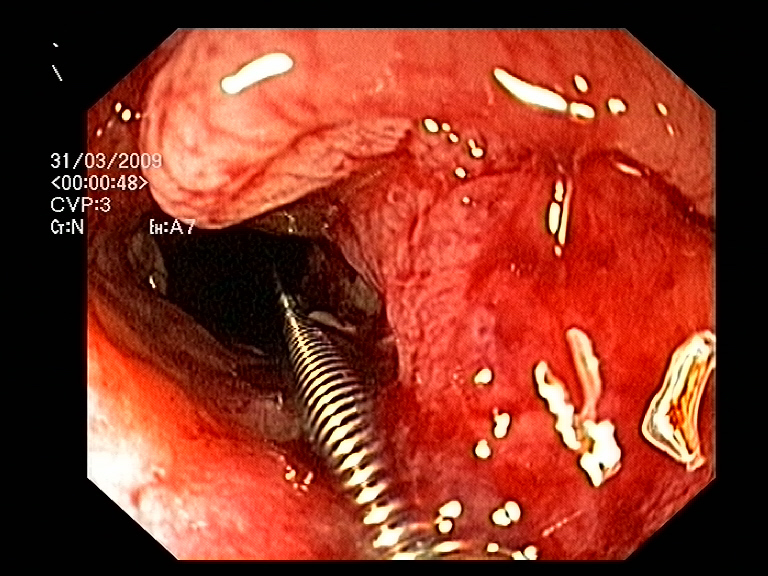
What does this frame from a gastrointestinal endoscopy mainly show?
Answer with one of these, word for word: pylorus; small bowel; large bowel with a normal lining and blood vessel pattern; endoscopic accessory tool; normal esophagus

endoscopic accessory tool